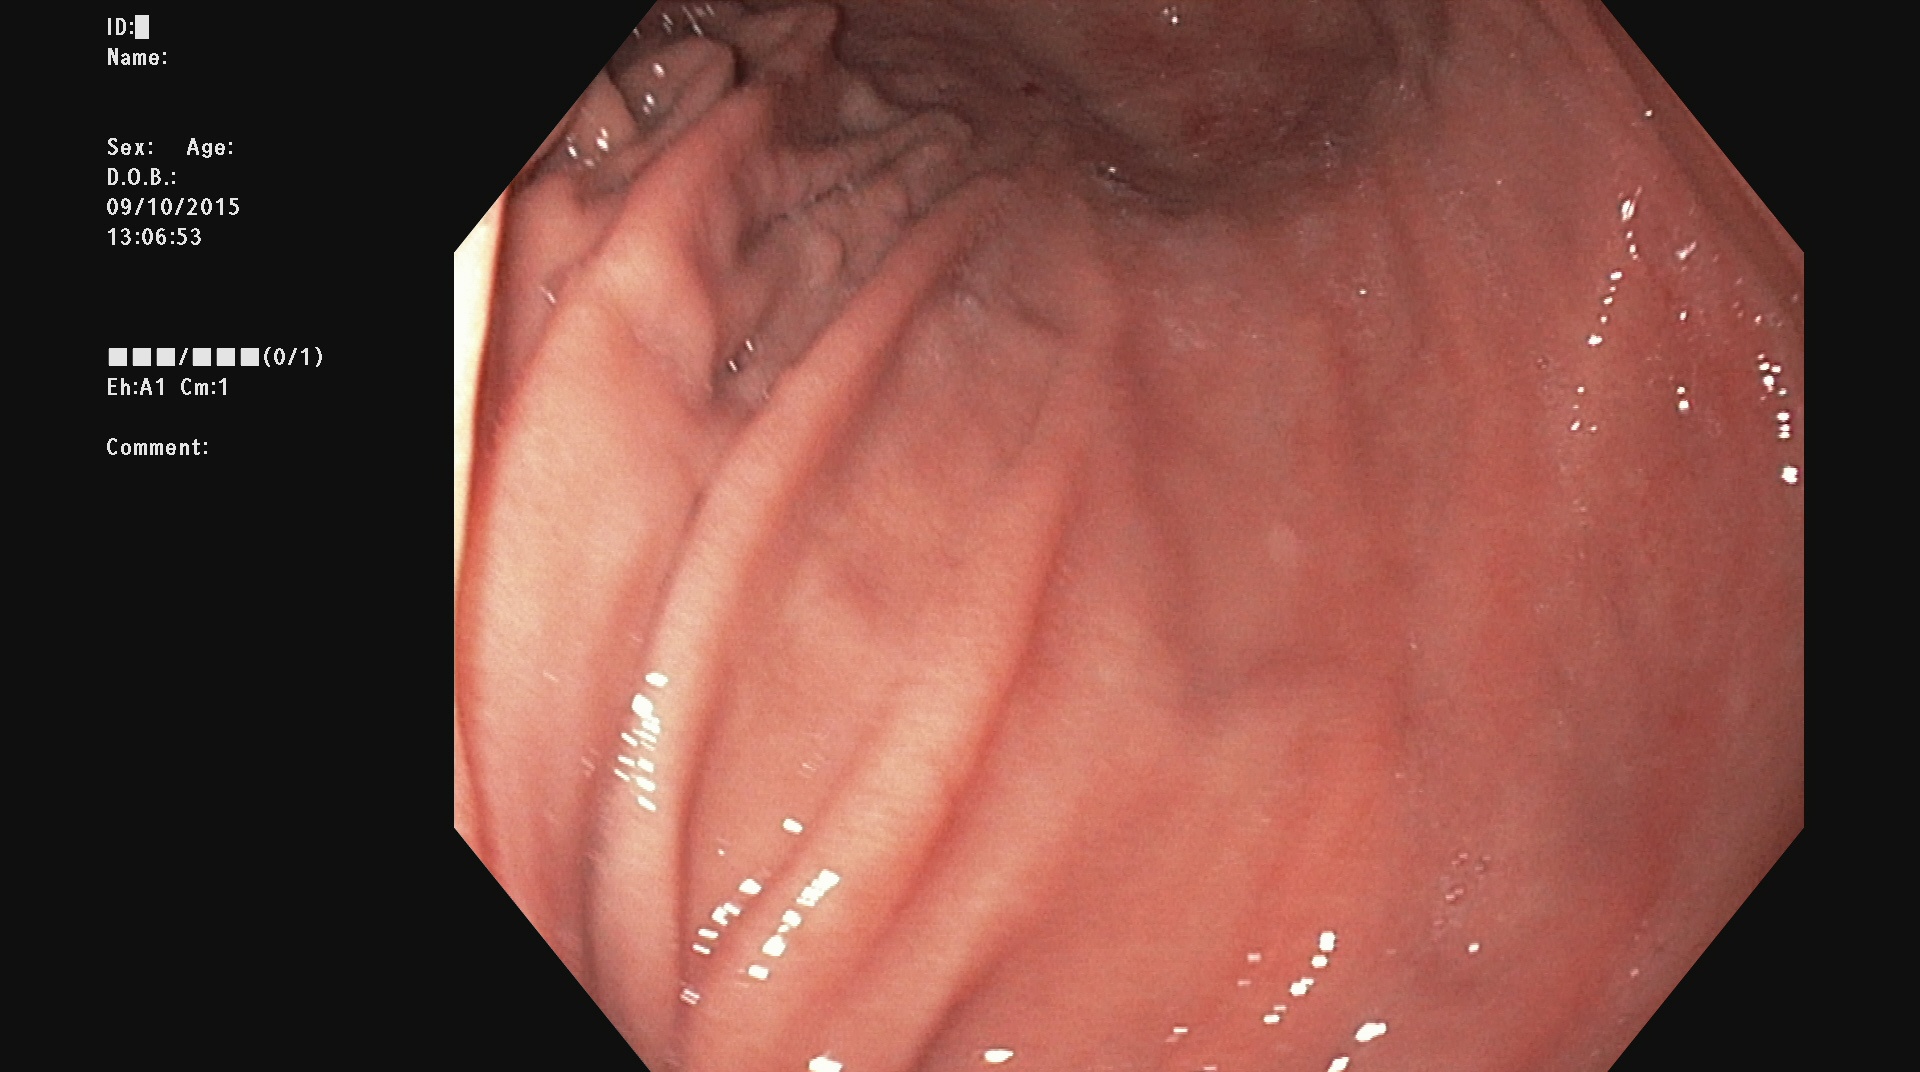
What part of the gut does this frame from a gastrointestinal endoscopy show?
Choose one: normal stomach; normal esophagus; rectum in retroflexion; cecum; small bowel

normal stomach